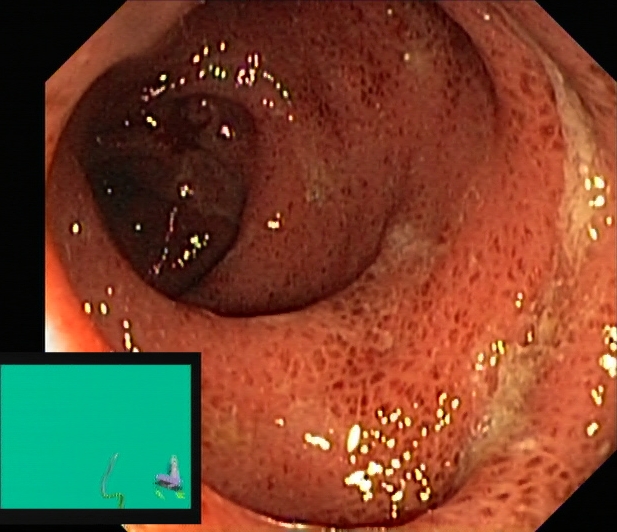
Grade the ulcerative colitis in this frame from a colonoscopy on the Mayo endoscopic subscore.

ulcerative colitis, Mayo endoscopic subscore 2